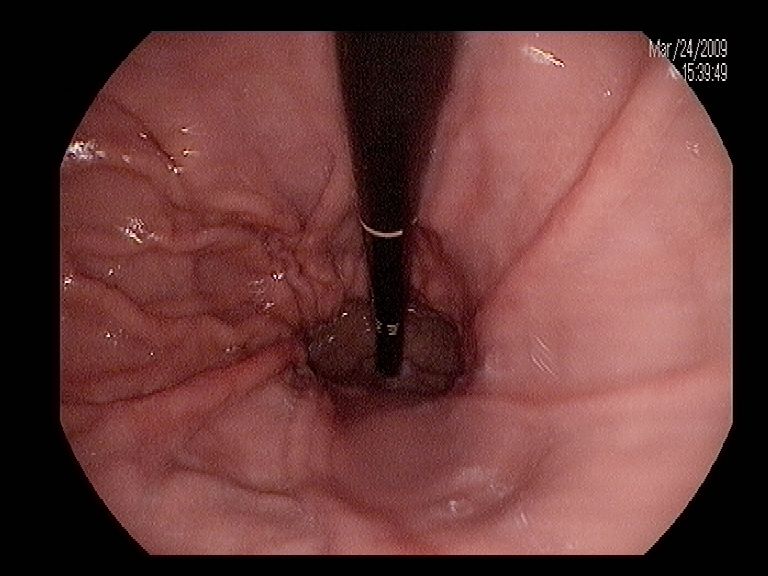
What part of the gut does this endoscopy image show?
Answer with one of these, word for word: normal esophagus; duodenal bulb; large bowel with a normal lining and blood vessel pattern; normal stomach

normal stomach